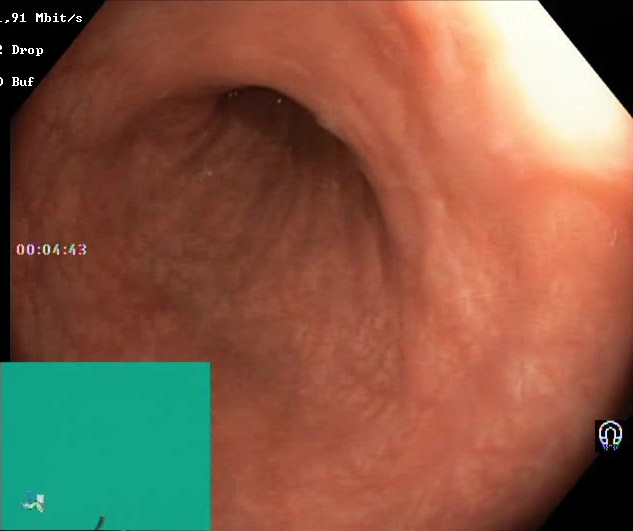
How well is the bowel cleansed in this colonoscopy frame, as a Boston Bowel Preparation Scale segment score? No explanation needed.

Boston Bowel Preparation Scale score 2–3 (adequate preparation)